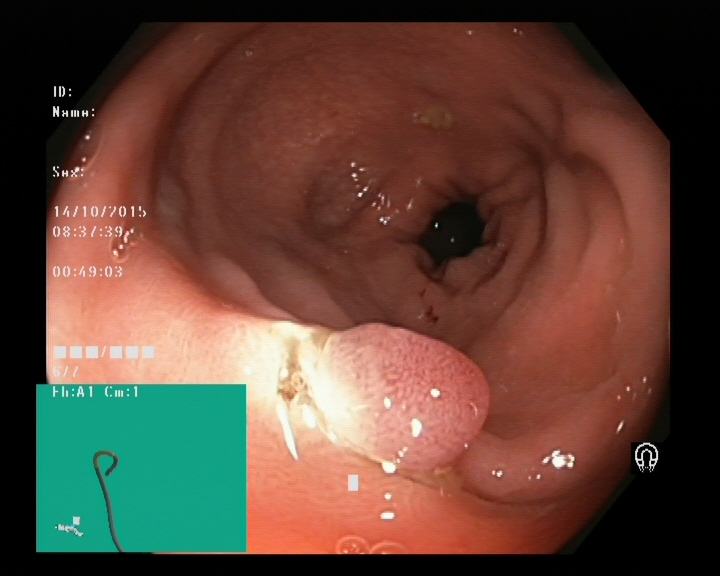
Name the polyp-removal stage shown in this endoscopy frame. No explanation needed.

undyed resection margin (post-polypectomy)